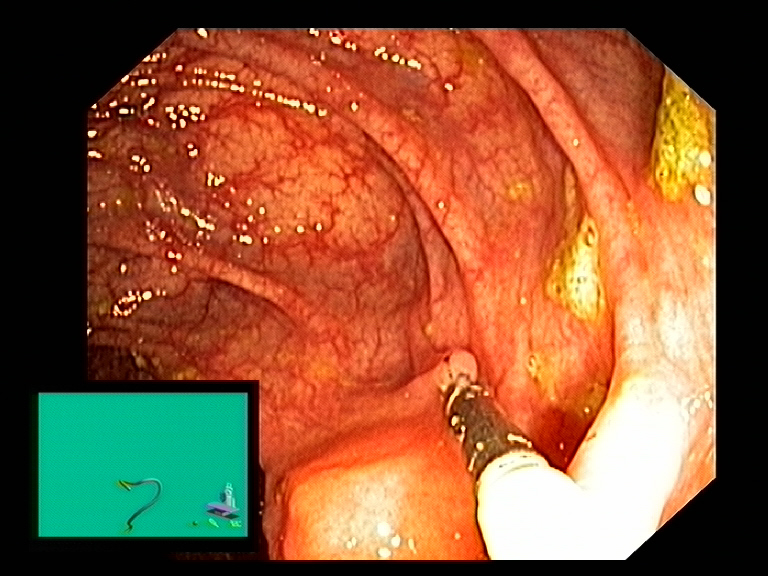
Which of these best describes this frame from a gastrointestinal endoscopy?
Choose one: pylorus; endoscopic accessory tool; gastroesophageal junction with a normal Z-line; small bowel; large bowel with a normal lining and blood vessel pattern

endoscopic accessory tool